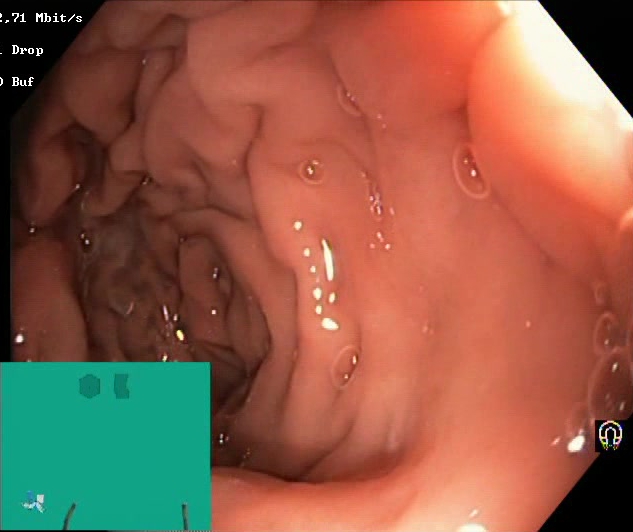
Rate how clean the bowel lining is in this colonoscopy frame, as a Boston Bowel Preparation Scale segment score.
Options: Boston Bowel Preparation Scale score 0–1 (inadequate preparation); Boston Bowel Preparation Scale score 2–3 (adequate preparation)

Boston Bowel Preparation Scale score 2–3 (adequate preparation)